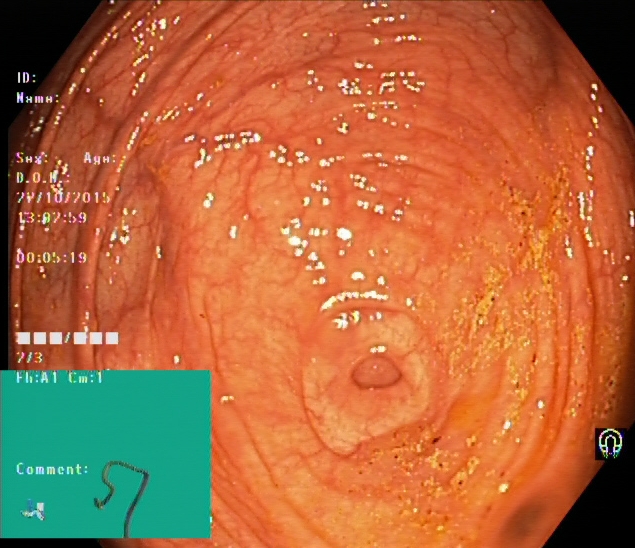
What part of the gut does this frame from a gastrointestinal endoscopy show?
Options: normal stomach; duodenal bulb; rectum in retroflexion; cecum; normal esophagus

cecum